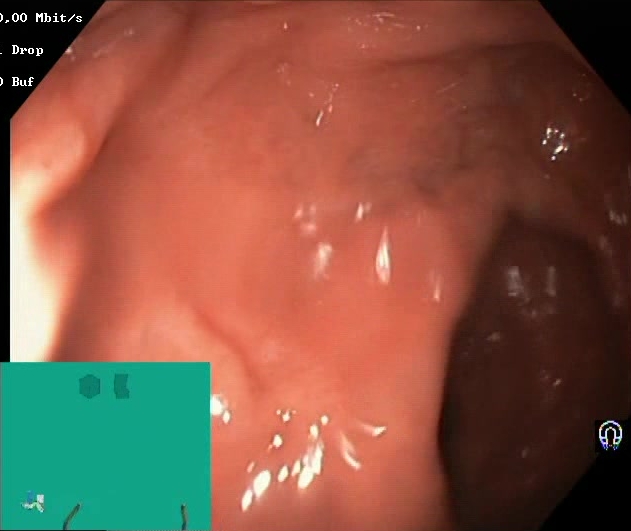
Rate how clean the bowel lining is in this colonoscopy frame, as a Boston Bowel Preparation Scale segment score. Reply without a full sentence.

Boston Bowel Preparation Scale score 2–3 (adequate preparation)